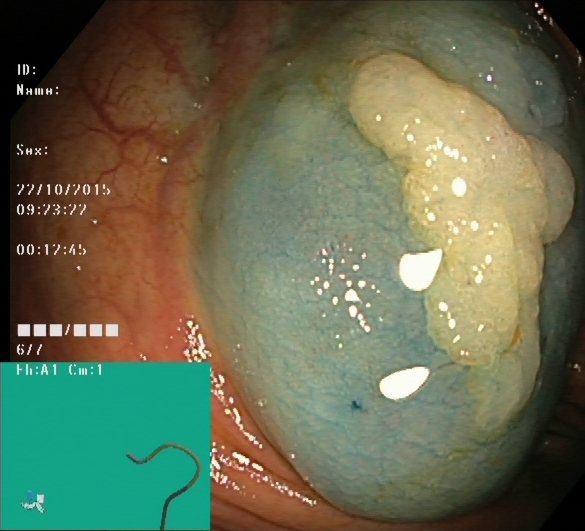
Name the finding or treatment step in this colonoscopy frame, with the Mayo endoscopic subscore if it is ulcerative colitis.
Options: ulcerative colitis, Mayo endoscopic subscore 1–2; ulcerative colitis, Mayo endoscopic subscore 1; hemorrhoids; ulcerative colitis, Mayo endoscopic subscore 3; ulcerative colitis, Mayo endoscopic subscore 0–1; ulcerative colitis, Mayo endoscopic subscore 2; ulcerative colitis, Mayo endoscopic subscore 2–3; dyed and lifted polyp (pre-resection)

dyed and lifted polyp (pre-resection)